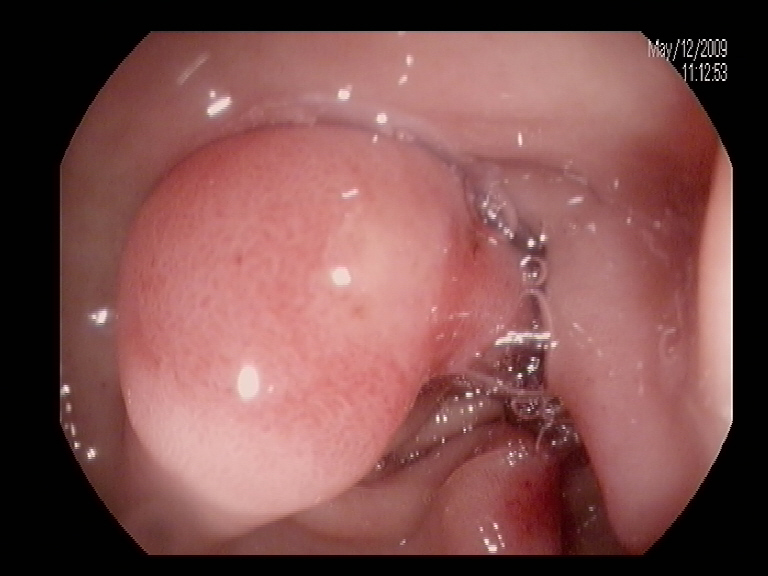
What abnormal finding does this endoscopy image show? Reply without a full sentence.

colon polyp